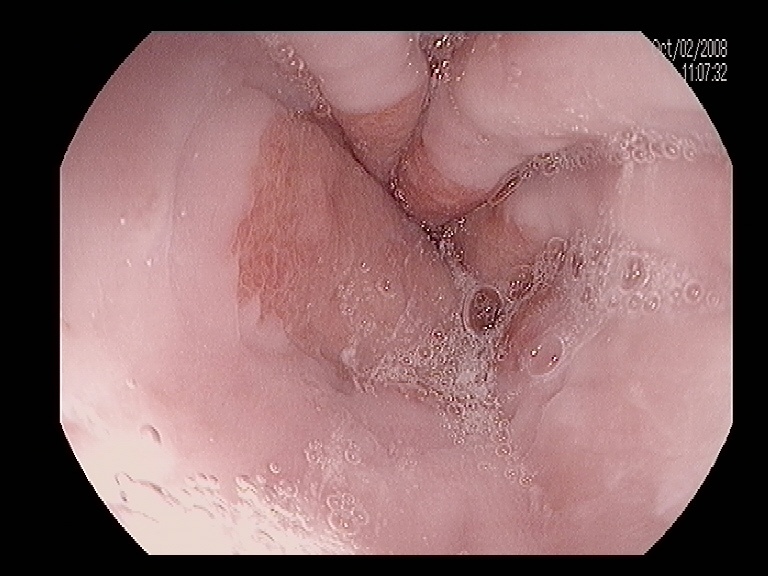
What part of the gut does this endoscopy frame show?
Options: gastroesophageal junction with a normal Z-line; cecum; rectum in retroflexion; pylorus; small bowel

gastroesophageal junction with a normal Z-line